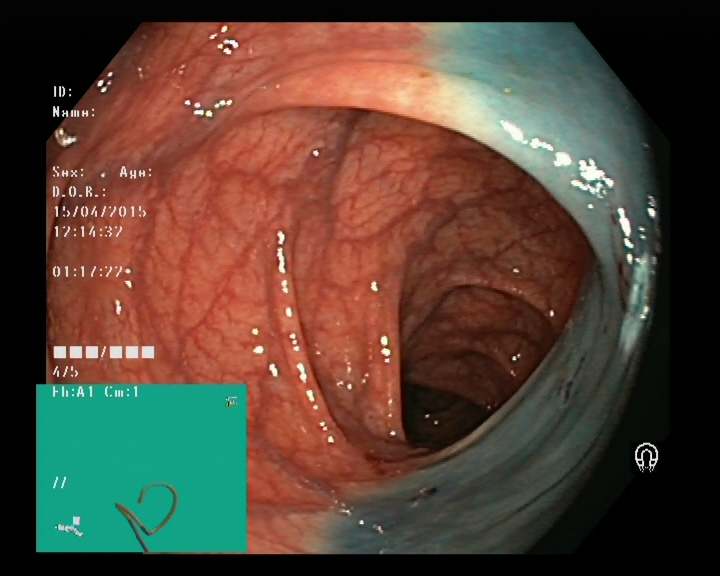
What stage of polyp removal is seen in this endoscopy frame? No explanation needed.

dyed resection margin (post-polypectomy)